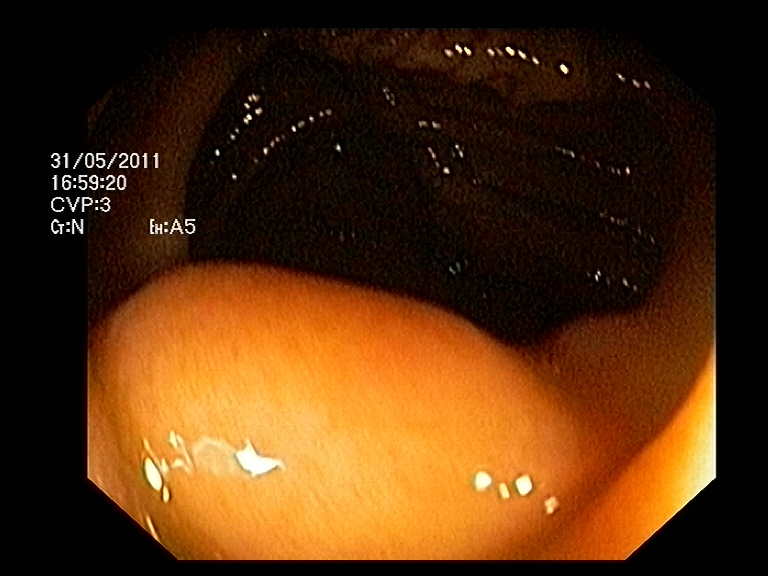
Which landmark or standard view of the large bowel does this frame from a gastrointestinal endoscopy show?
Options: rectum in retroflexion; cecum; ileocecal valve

ileocecal valve